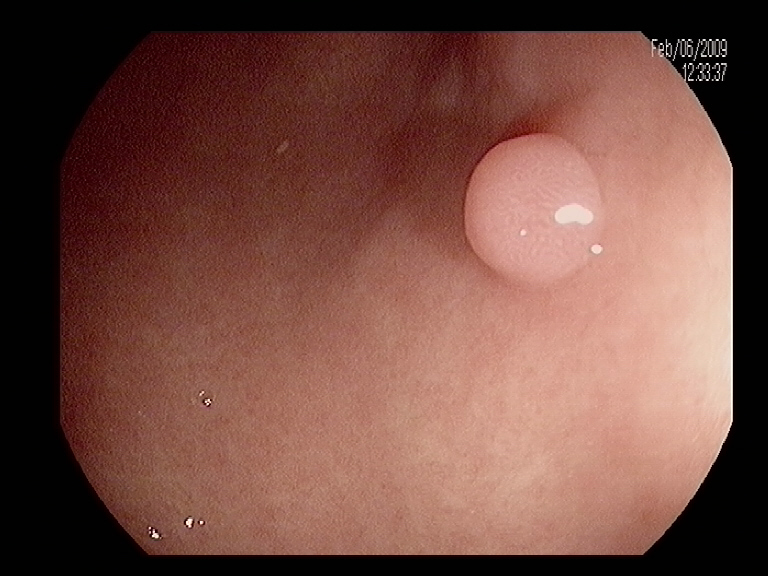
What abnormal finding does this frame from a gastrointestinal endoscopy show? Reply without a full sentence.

gastric polyp